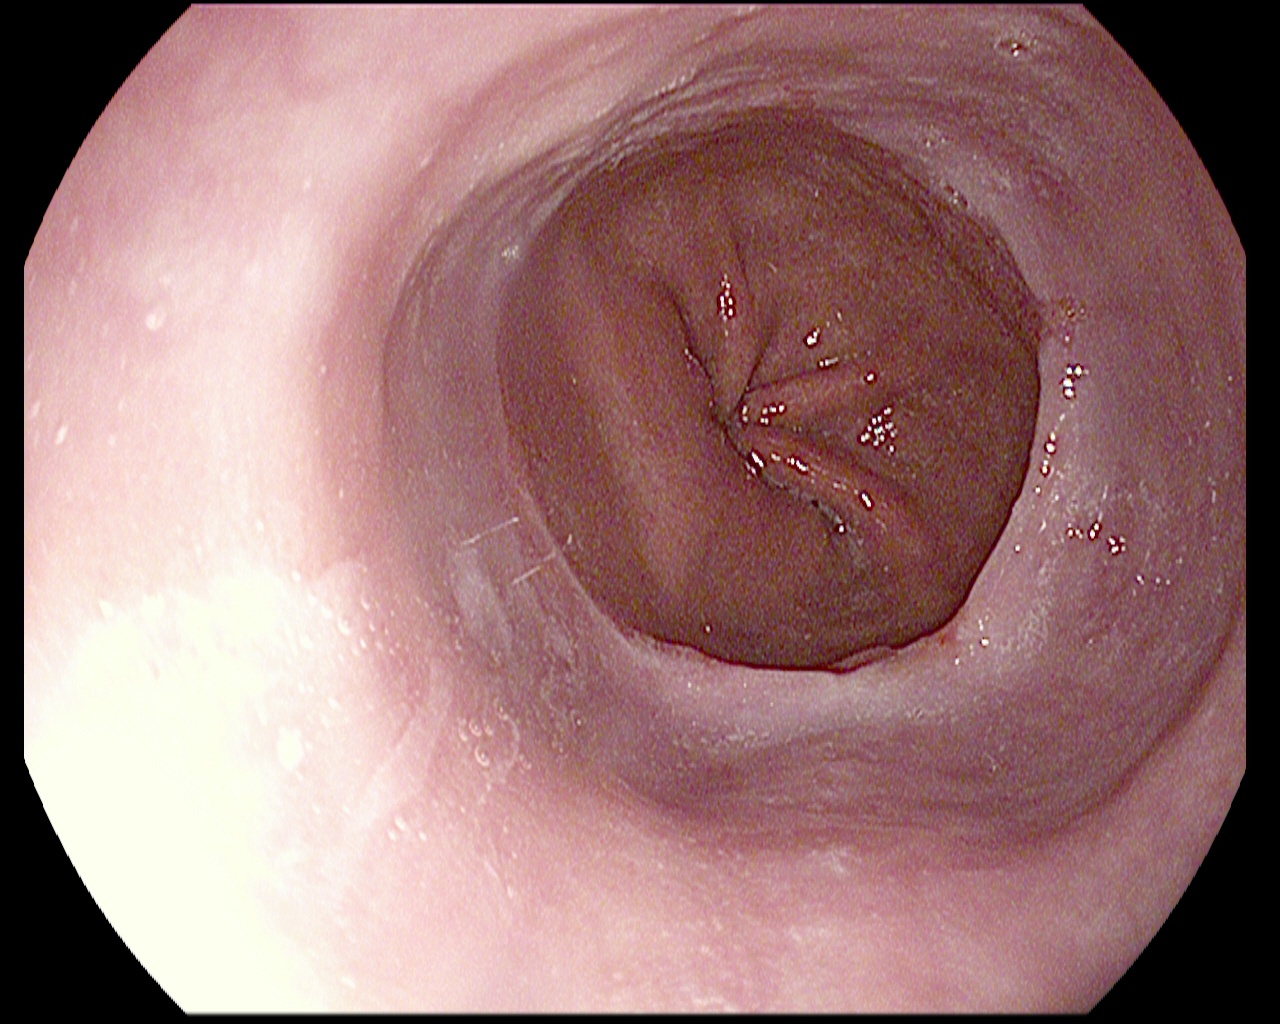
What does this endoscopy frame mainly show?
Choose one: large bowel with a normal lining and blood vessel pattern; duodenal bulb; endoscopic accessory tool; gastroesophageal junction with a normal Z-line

gastroesophageal junction with a normal Z-line